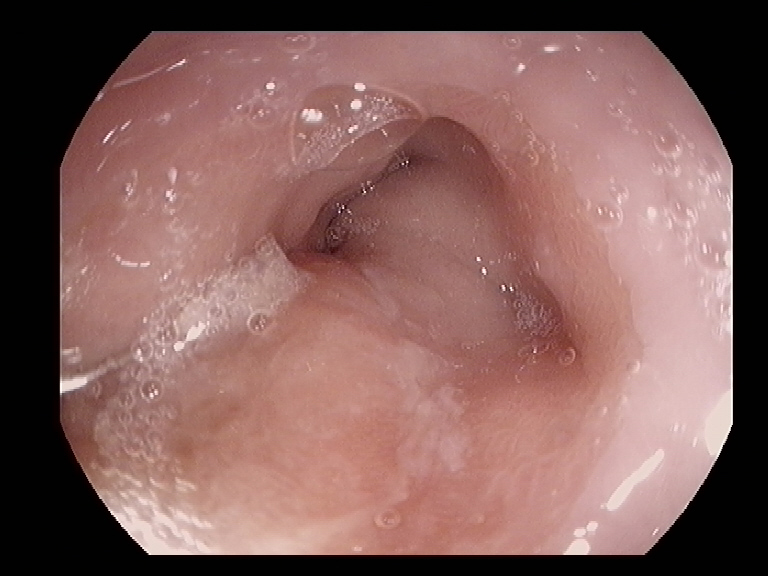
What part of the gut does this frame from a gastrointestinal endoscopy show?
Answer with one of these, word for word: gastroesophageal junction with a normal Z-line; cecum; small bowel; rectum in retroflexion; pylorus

gastroesophageal junction with a normal Z-line